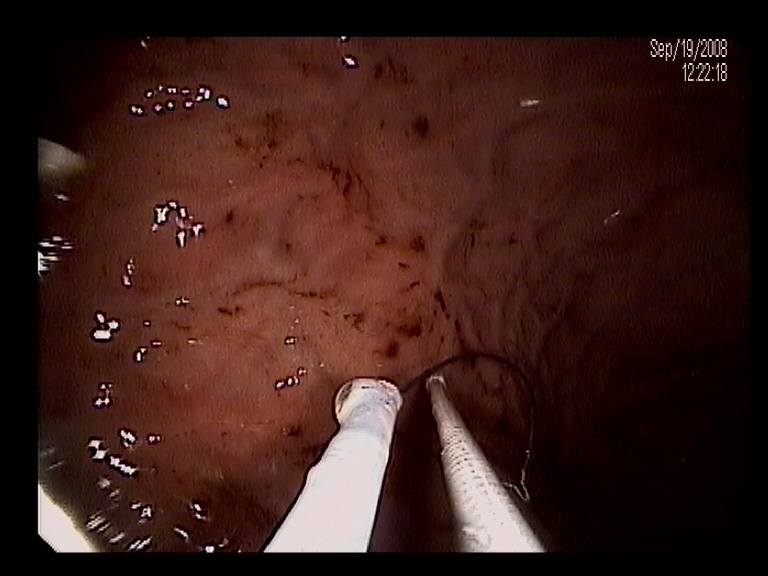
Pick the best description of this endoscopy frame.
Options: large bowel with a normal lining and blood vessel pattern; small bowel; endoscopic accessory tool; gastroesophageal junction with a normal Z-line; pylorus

endoscopic accessory tool